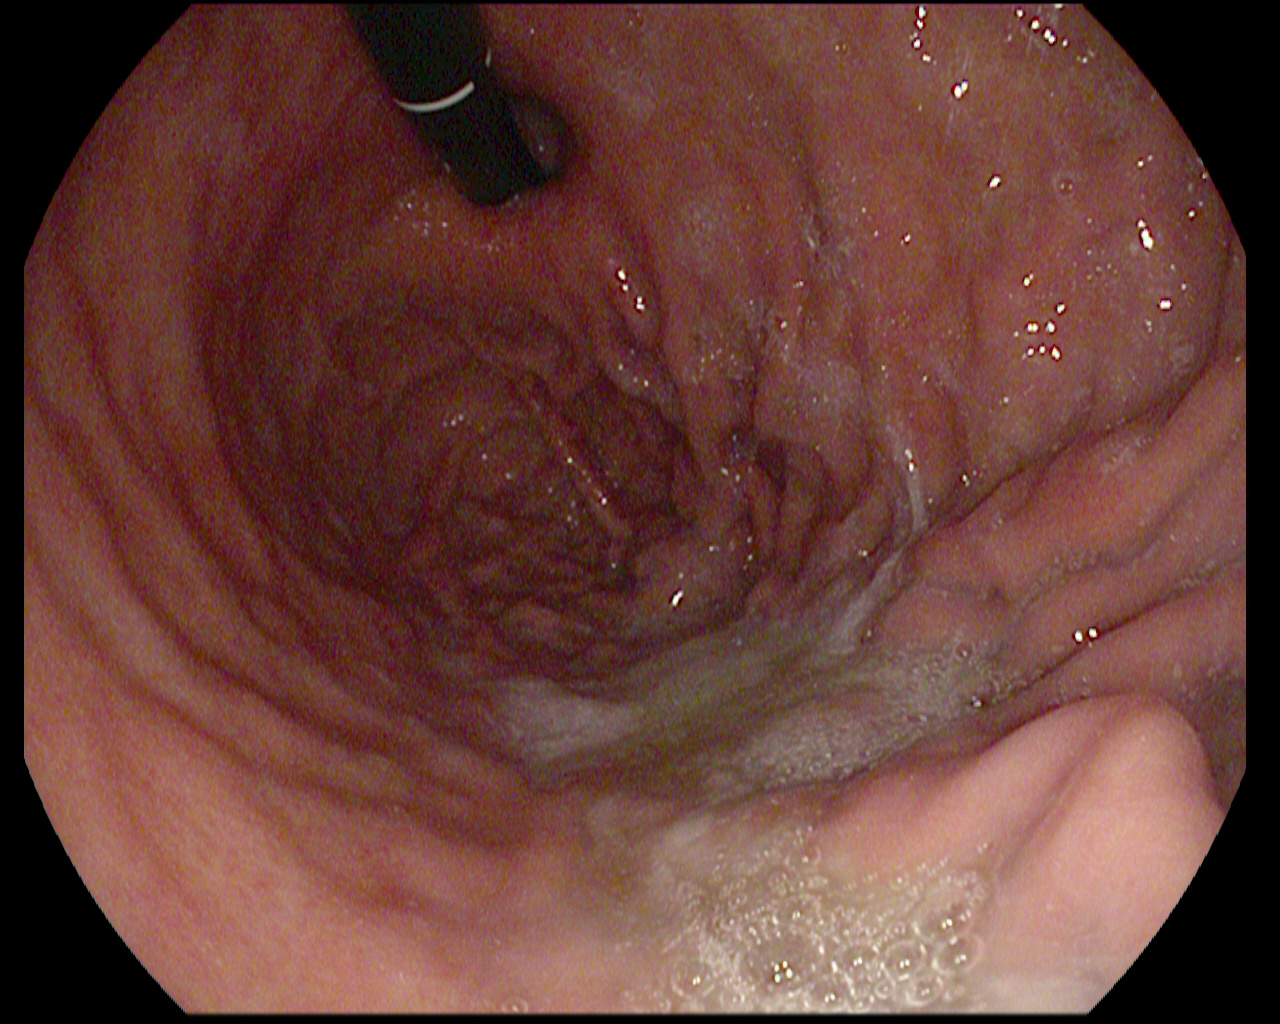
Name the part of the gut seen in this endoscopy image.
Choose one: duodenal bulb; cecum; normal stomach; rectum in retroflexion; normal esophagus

normal stomach